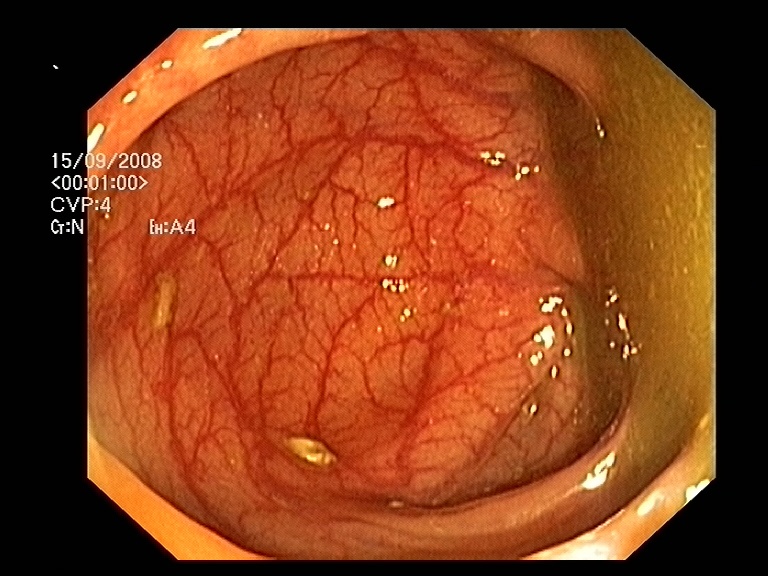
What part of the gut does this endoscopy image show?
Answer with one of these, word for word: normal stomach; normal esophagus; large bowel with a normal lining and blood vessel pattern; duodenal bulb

large bowel with a normal lining and blood vessel pattern